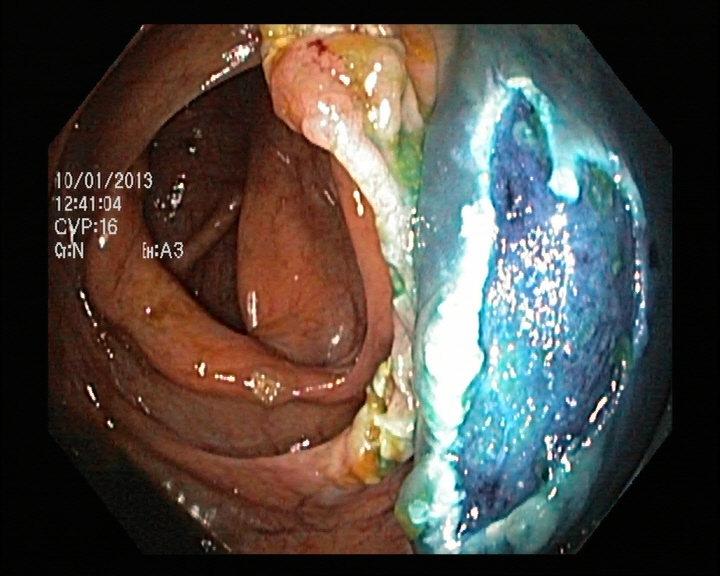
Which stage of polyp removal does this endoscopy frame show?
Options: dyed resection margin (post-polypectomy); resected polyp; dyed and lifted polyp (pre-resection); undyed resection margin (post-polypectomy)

dyed resection margin (post-polypectomy)